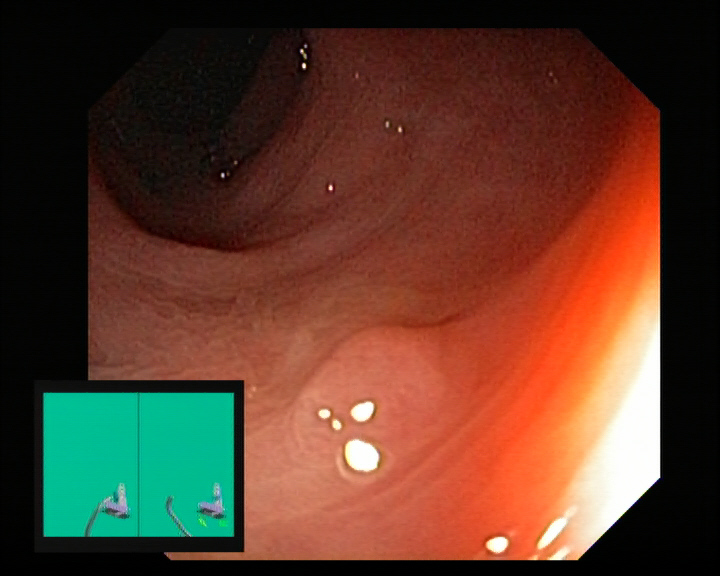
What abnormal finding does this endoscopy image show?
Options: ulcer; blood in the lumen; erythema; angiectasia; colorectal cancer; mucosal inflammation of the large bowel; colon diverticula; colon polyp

colon polyp